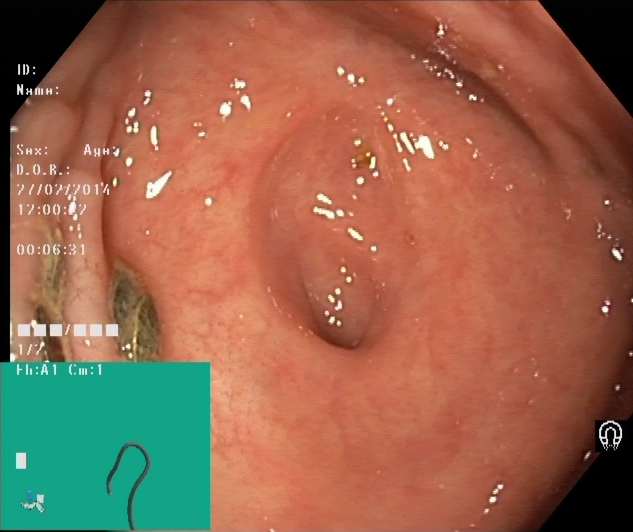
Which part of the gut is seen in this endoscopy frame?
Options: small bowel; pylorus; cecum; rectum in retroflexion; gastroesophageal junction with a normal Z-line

cecum